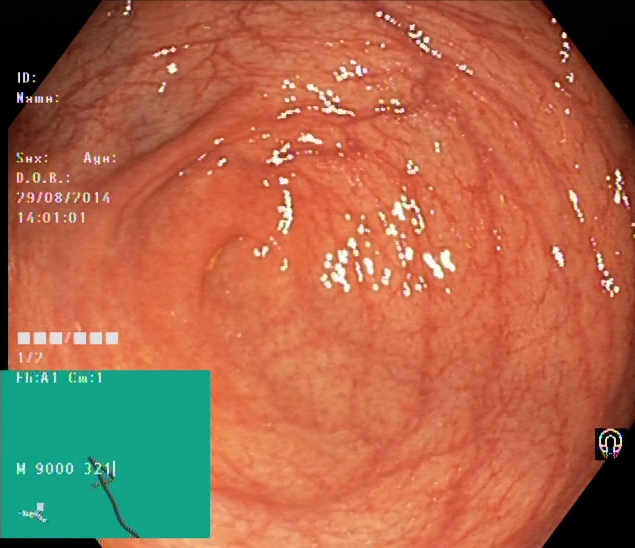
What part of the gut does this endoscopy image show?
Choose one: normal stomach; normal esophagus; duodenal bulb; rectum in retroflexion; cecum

cecum